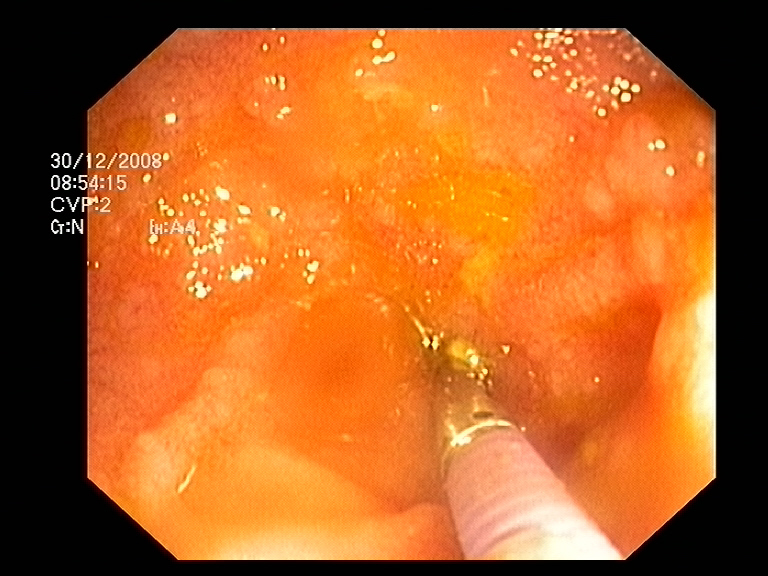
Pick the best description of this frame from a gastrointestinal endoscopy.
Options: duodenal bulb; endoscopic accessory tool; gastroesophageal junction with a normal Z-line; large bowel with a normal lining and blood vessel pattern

endoscopic accessory tool